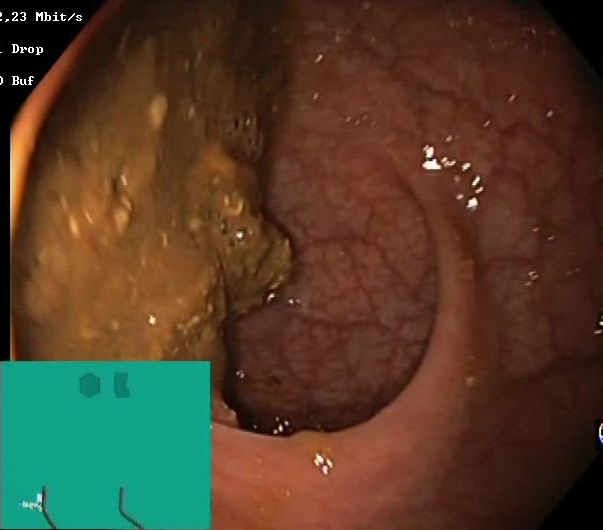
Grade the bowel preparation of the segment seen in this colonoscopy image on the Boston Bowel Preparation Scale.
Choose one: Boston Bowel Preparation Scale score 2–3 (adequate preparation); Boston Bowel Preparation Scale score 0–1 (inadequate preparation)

Boston Bowel Preparation Scale score 0–1 (inadequate preparation)